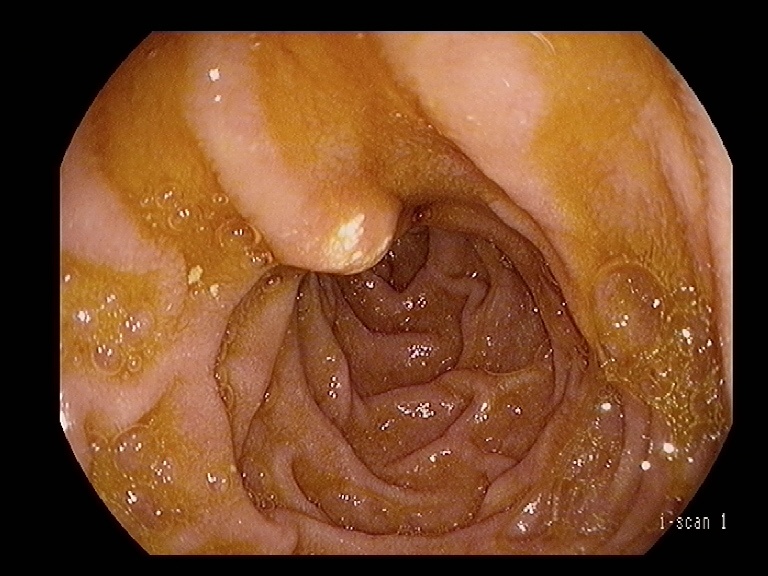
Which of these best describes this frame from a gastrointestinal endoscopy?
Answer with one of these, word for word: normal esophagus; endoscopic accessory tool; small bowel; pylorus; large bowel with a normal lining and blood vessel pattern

small bowel